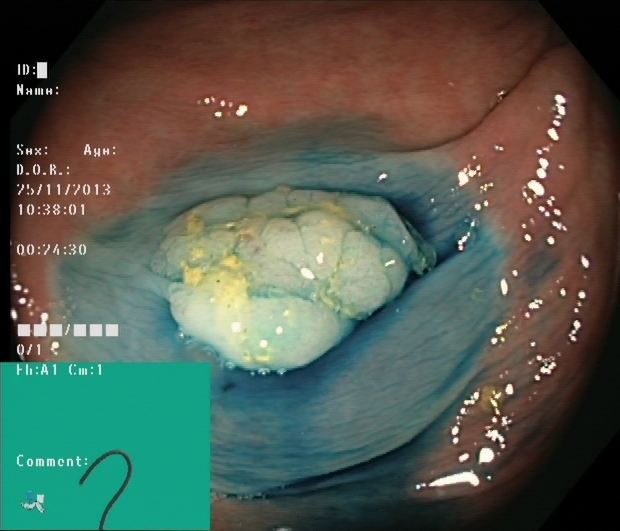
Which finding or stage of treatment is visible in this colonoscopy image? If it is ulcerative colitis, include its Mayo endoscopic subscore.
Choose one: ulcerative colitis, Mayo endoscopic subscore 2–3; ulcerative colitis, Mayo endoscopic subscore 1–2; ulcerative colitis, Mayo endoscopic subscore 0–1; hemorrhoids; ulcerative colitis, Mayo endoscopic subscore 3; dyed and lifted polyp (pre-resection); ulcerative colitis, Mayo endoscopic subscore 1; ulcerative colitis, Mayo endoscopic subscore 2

dyed and lifted polyp (pre-resection)